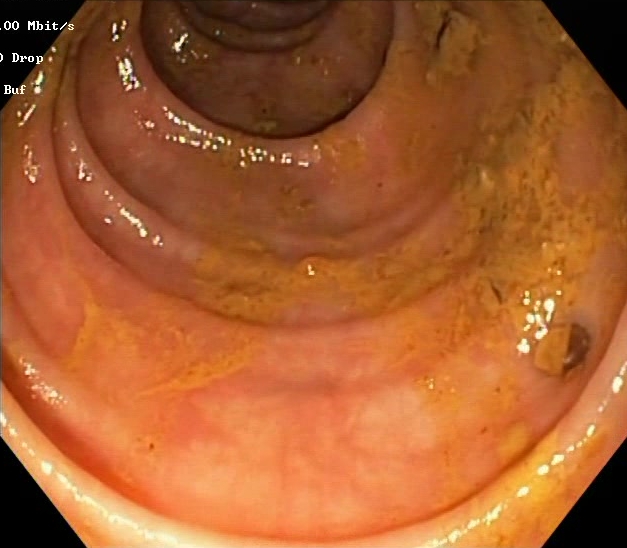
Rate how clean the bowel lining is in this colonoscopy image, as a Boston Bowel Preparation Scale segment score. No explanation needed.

Boston Bowel Preparation Scale score 0–1 (inadequate preparation)